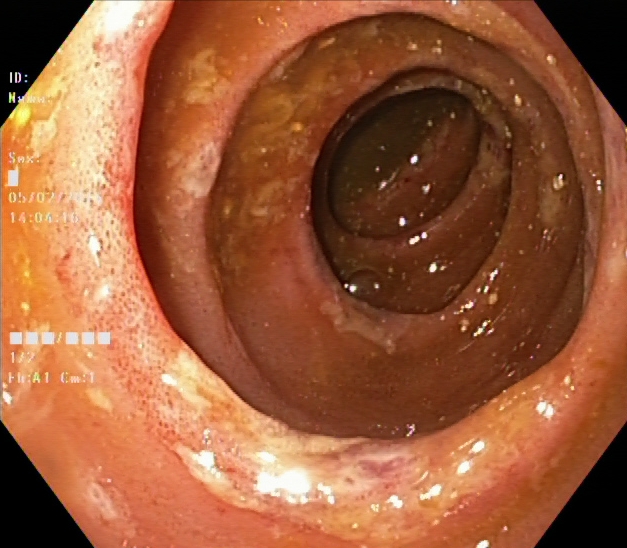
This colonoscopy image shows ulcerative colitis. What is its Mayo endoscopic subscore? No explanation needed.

ulcerative colitis, Mayo endoscopic subscore 2